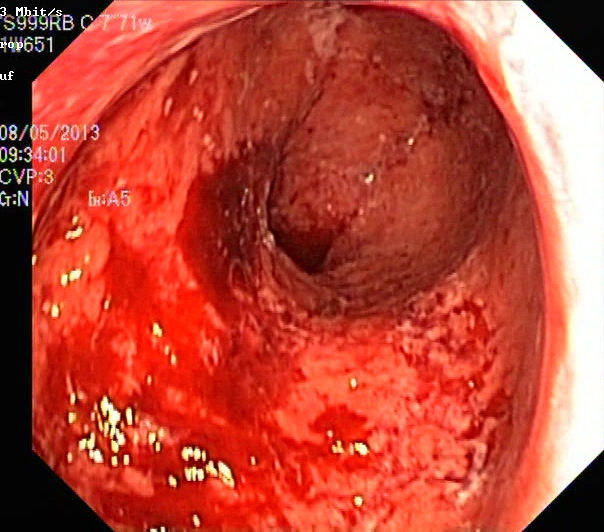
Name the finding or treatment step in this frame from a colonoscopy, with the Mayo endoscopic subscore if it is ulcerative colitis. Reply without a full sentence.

ulcerative colitis, Mayo endoscopic subscore 3